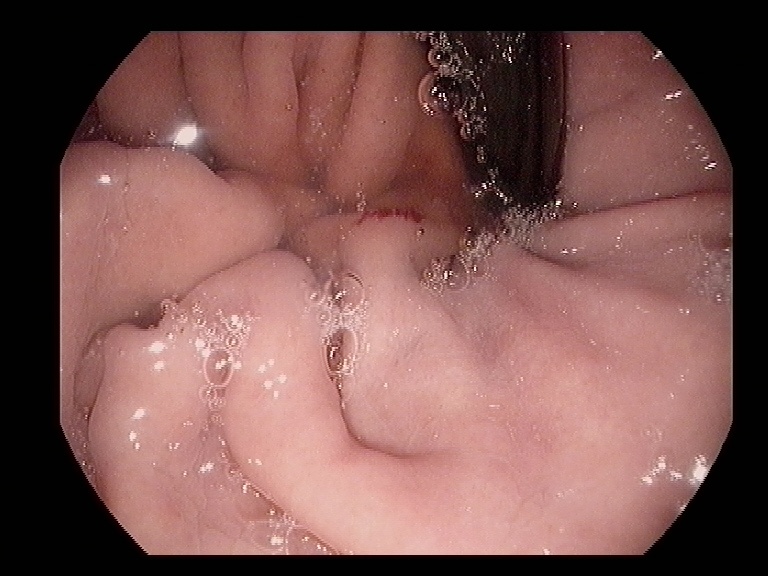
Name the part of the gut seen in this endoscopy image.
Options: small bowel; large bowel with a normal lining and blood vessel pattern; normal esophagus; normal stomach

normal stomach